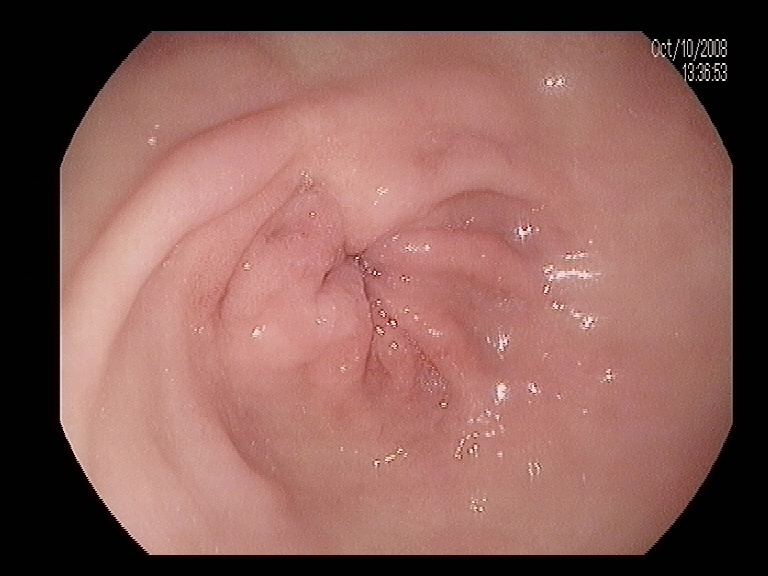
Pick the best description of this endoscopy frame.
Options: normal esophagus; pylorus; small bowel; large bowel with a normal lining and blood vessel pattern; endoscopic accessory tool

pylorus